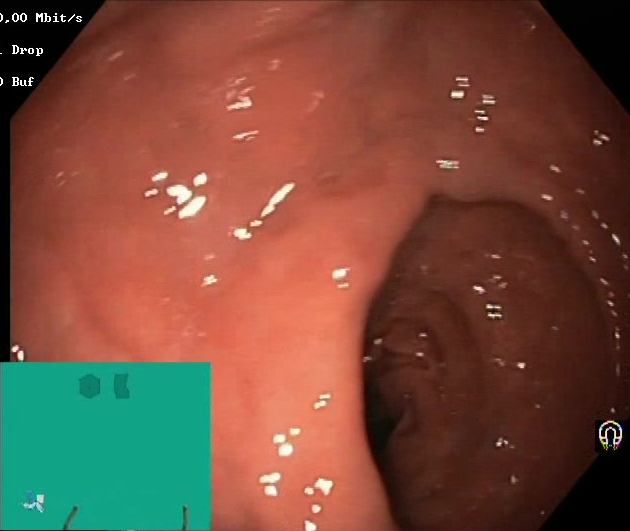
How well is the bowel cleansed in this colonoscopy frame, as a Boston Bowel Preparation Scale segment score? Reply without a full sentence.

Boston Bowel Preparation Scale score 2–3 (adequate preparation)